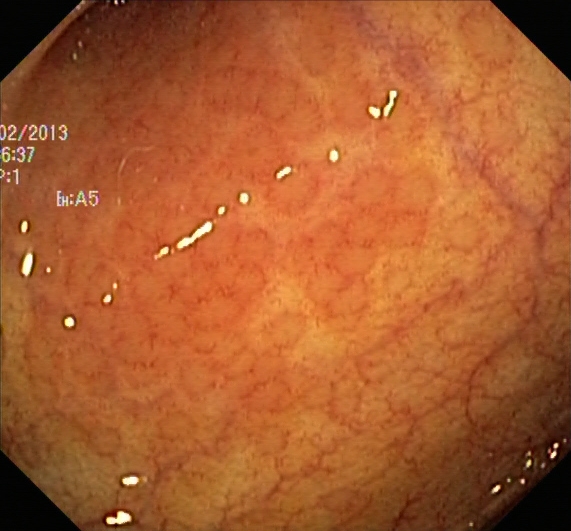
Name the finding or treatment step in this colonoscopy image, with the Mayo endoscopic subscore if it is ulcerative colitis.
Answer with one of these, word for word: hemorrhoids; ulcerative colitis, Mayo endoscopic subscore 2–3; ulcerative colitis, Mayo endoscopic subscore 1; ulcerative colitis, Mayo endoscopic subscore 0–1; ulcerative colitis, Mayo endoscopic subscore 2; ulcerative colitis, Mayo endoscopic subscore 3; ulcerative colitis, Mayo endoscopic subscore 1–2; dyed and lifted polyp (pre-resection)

ulcerative colitis, Mayo endoscopic subscore 0–1